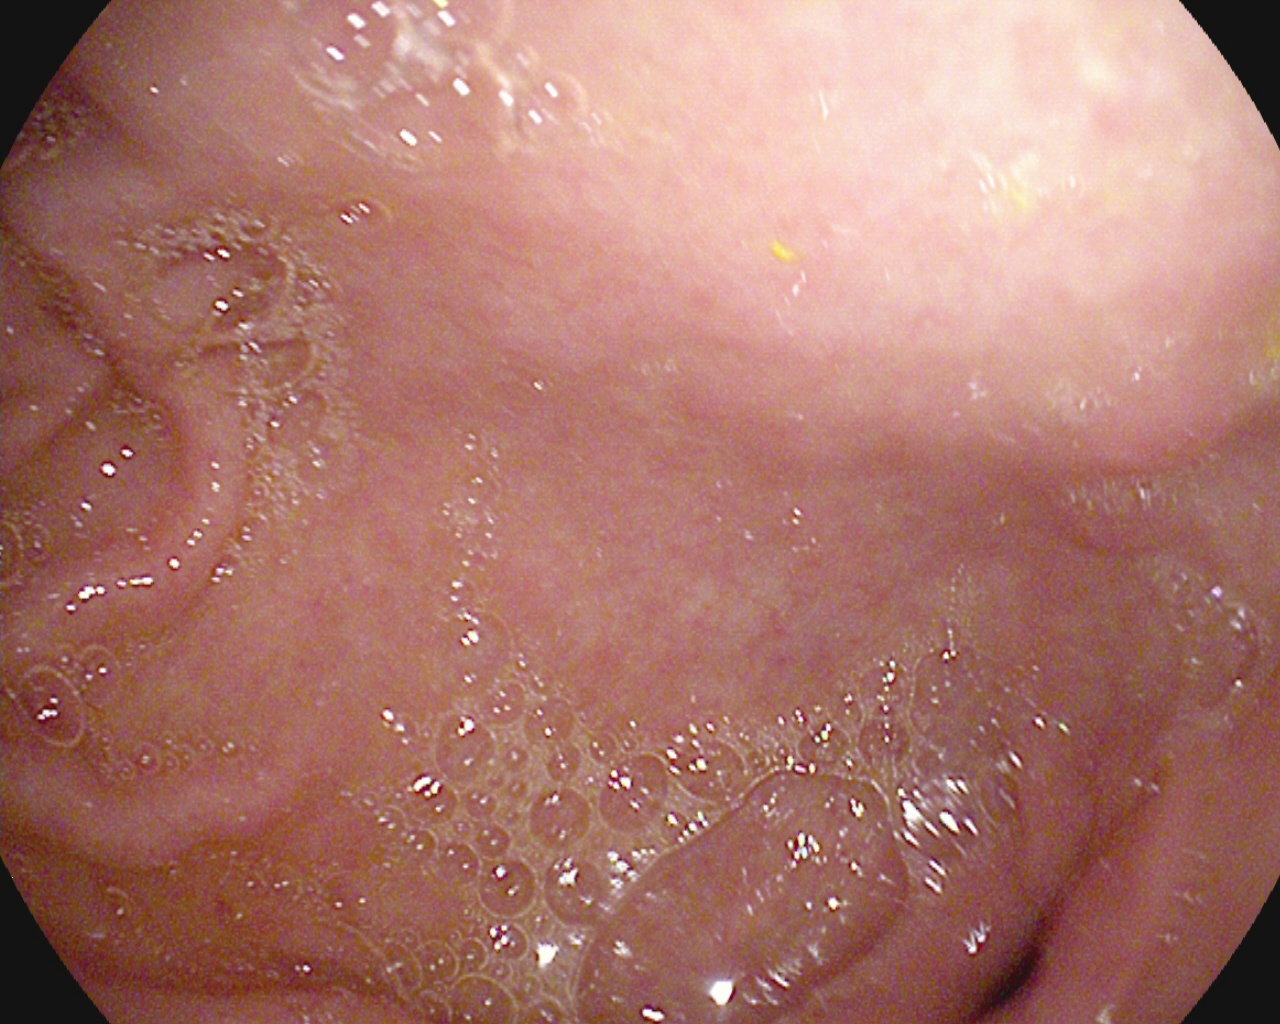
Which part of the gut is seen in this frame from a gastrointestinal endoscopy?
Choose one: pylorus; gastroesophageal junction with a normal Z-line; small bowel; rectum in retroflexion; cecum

pylorus